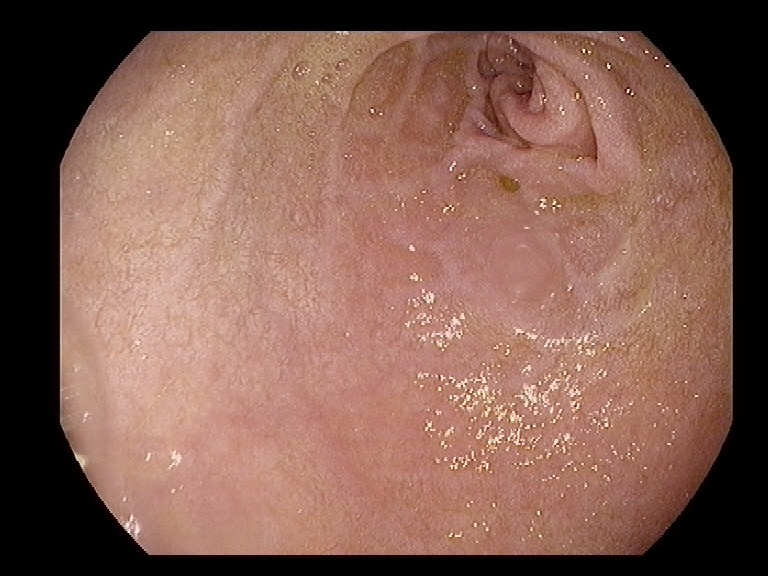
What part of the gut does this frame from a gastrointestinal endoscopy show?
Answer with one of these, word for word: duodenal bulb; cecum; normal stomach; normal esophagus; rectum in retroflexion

duodenal bulb